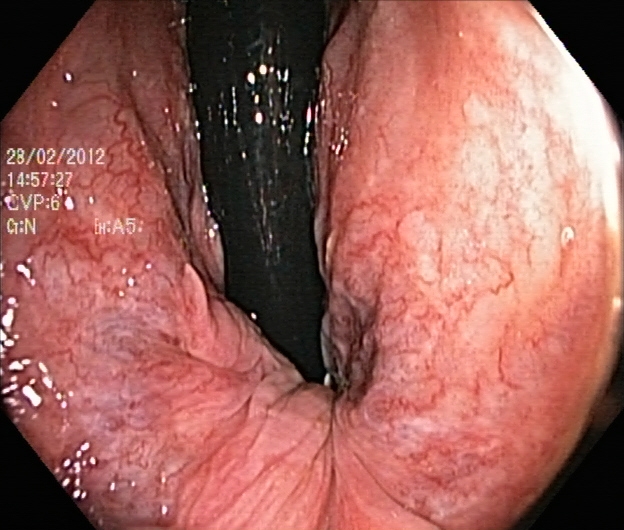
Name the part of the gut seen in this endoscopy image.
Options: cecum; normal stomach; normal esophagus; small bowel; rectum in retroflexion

rectum in retroflexion